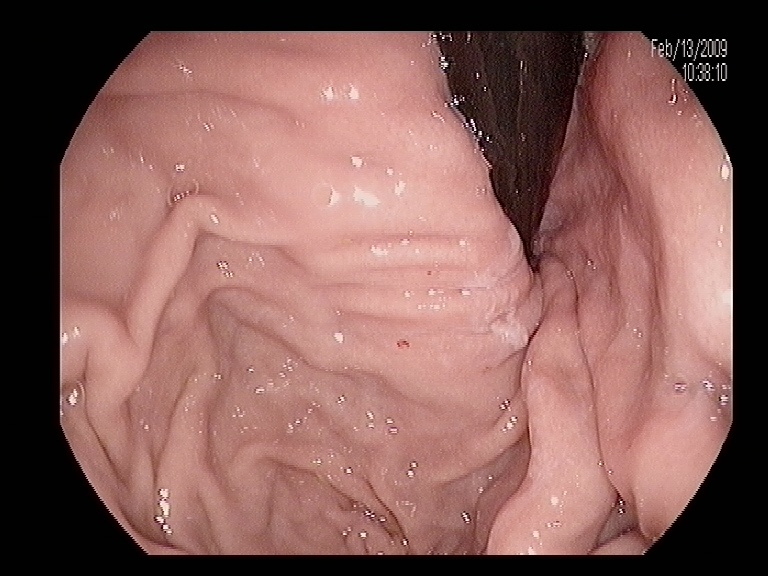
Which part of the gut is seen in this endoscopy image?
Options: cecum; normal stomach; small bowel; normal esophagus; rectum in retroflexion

normal stomach